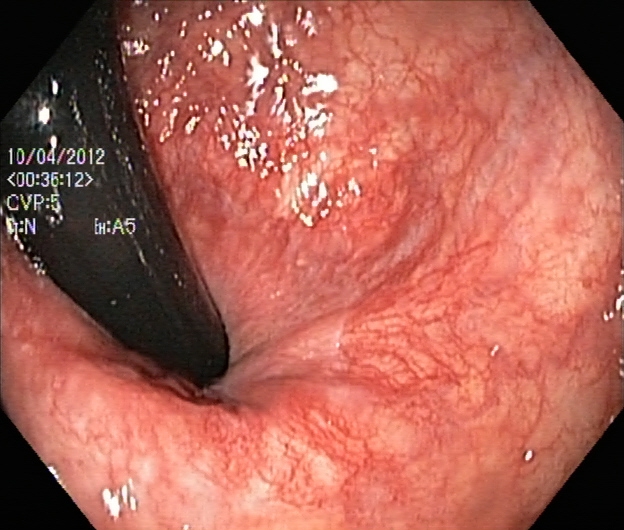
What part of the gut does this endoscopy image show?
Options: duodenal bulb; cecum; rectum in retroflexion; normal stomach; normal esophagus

rectum in retroflexion